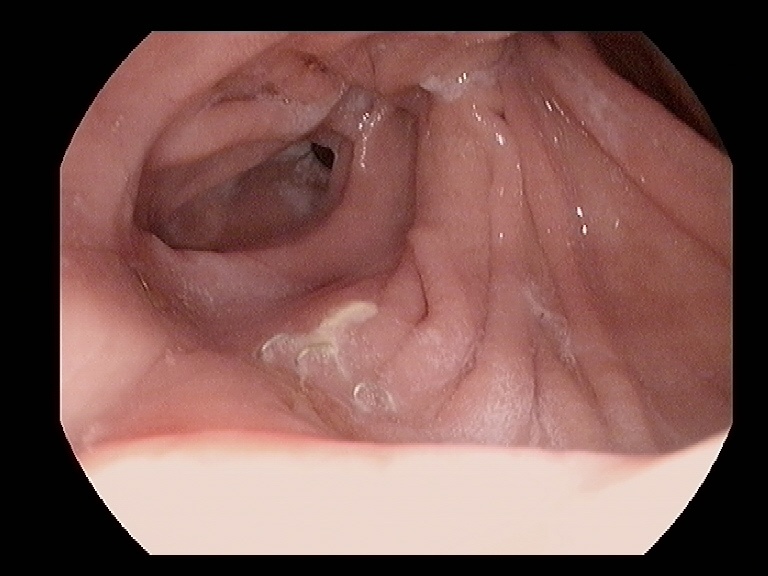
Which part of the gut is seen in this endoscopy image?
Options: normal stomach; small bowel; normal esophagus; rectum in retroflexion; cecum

normal stomach